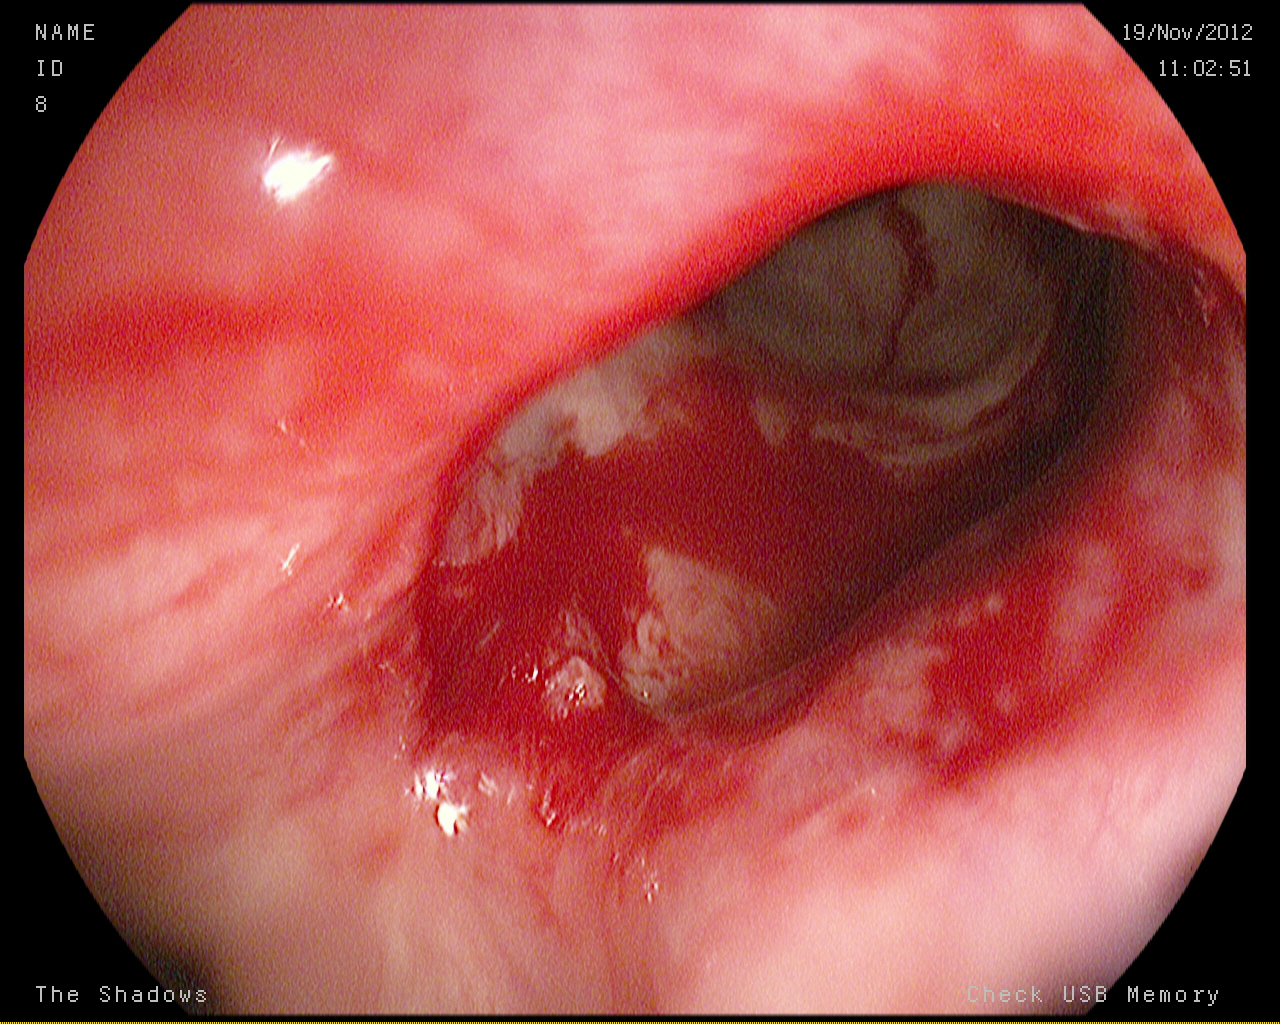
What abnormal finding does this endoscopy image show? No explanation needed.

blood in the lumen